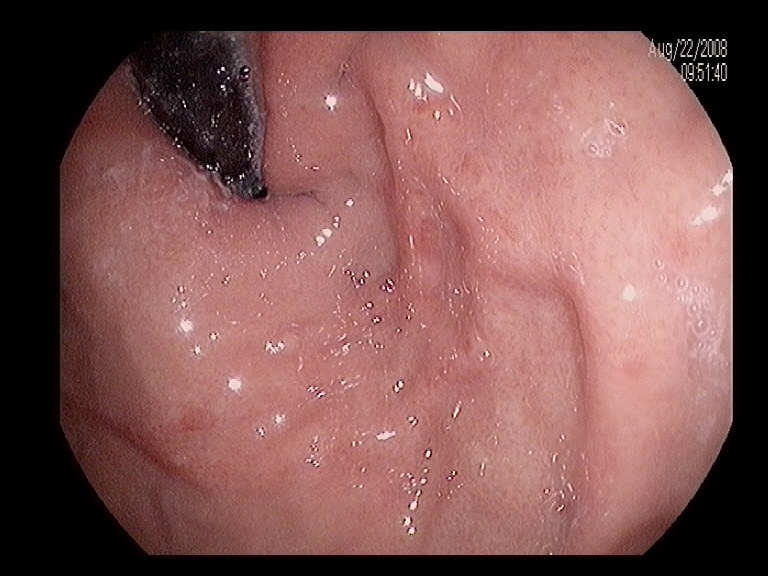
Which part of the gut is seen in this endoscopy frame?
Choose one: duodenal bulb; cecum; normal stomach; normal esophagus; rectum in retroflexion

normal stomach